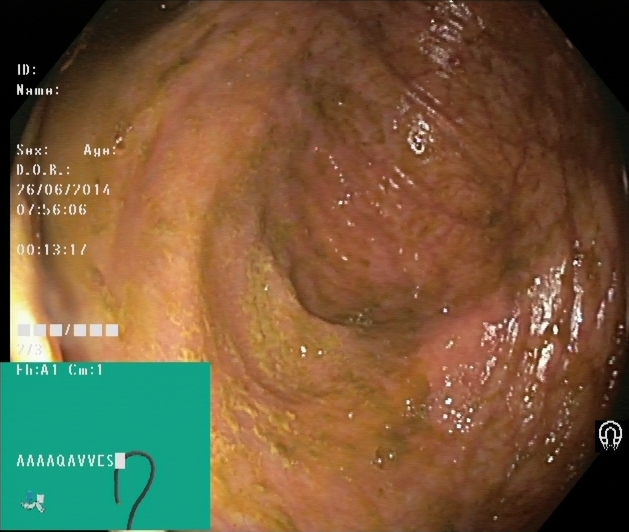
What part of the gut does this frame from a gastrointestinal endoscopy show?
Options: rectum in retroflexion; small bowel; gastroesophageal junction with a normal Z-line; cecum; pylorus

cecum